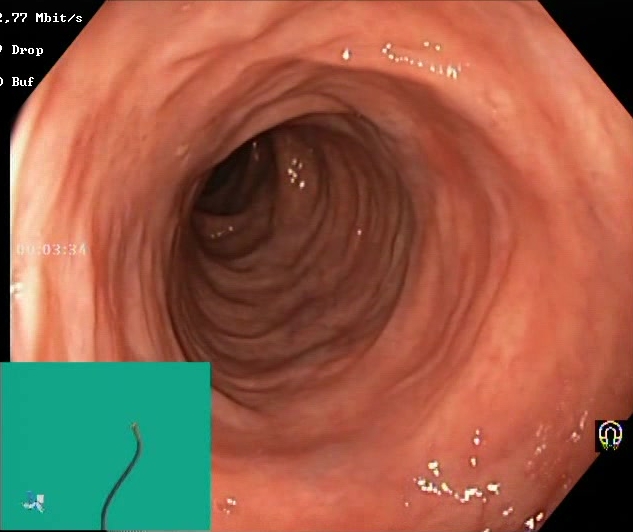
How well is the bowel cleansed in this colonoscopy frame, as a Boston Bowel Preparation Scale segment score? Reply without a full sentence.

Boston Bowel Preparation Scale score 2–3 (adequate preparation)